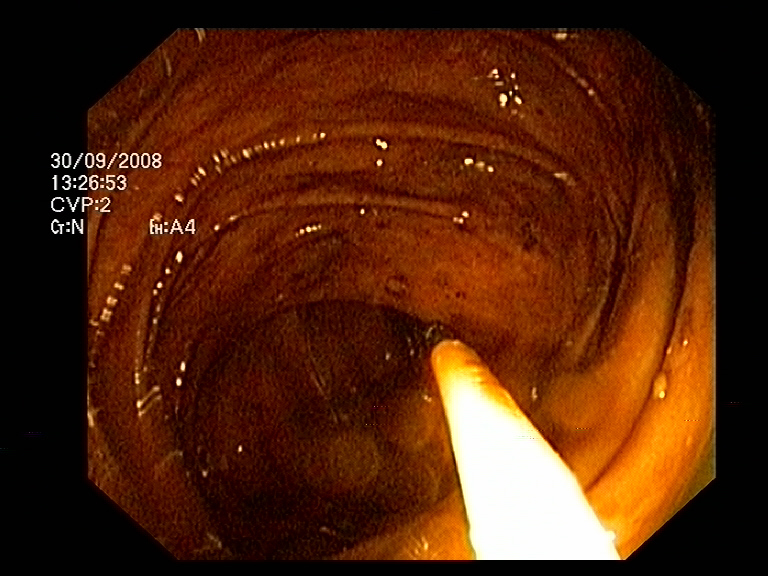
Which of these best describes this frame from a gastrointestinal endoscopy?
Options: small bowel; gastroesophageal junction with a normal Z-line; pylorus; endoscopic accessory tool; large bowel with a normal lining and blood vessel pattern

endoscopic accessory tool